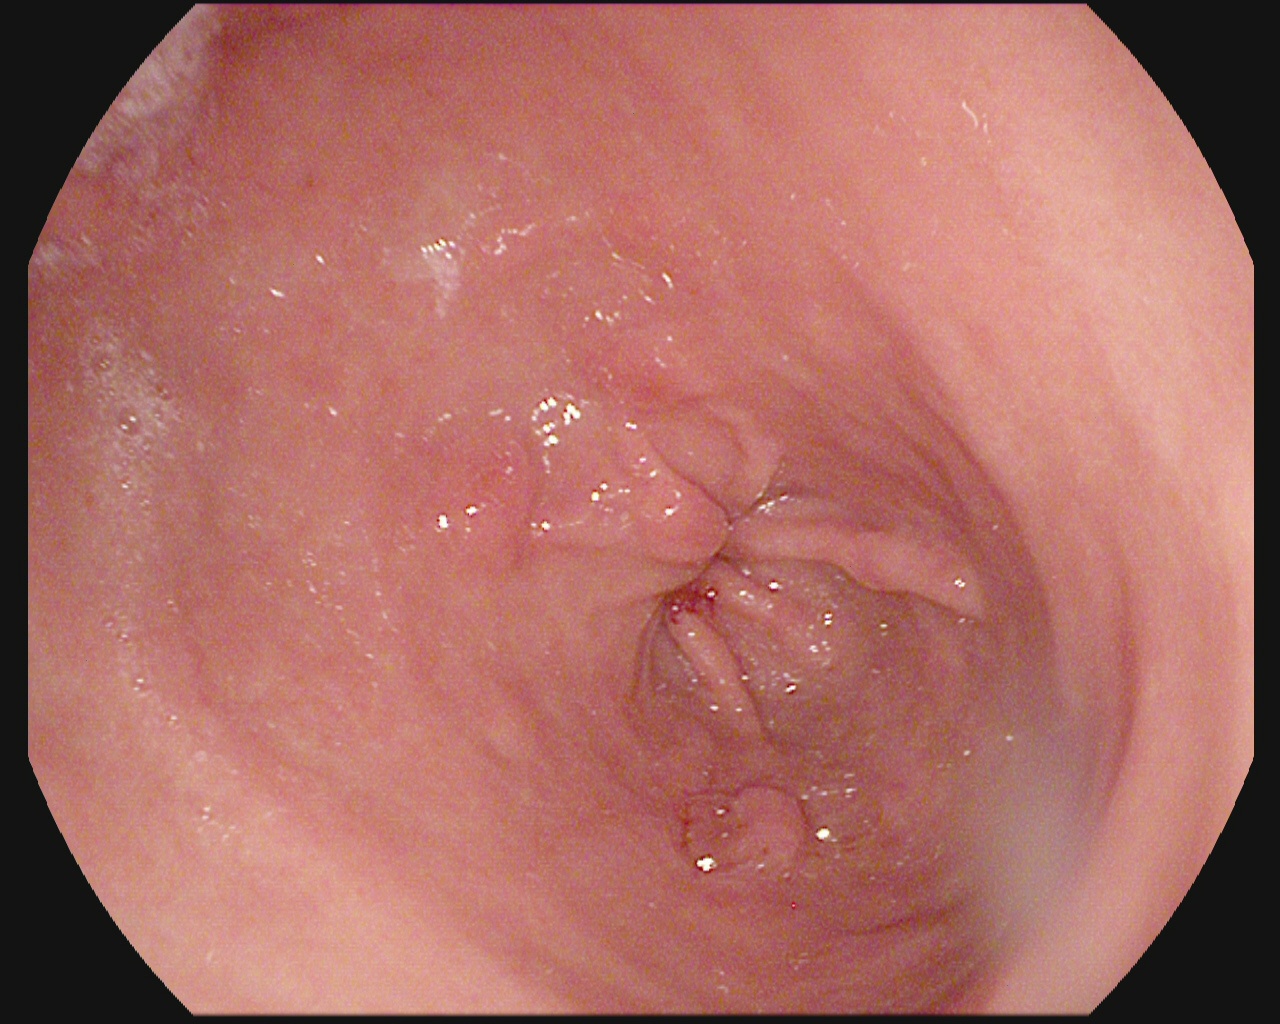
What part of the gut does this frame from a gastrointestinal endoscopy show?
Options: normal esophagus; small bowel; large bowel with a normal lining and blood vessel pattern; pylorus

pylorus